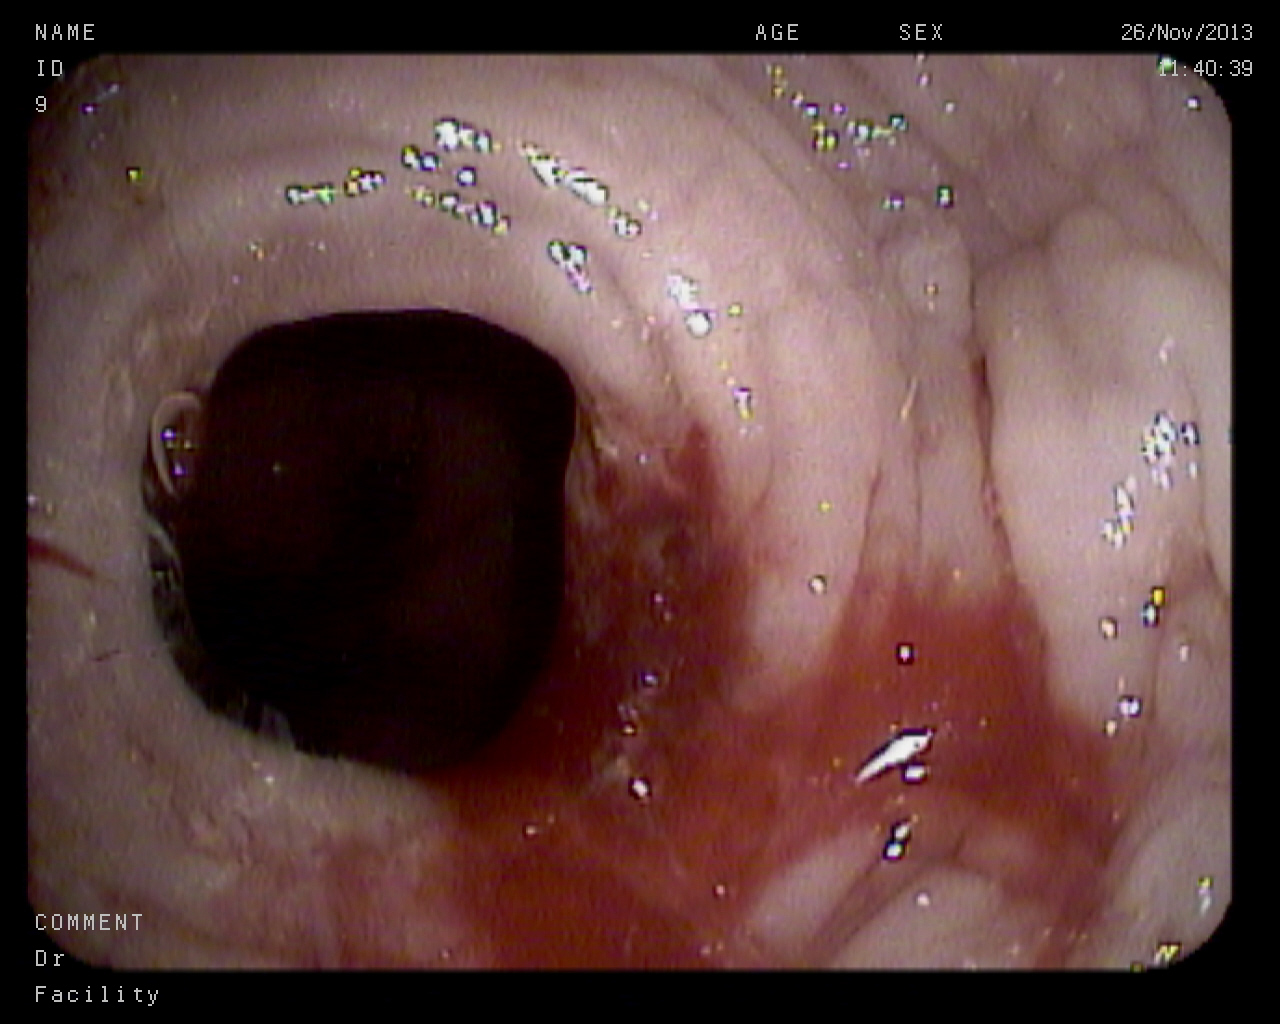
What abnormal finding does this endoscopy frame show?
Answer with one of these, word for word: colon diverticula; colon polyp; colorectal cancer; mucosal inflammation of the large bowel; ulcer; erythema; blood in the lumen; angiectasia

blood in the lumen